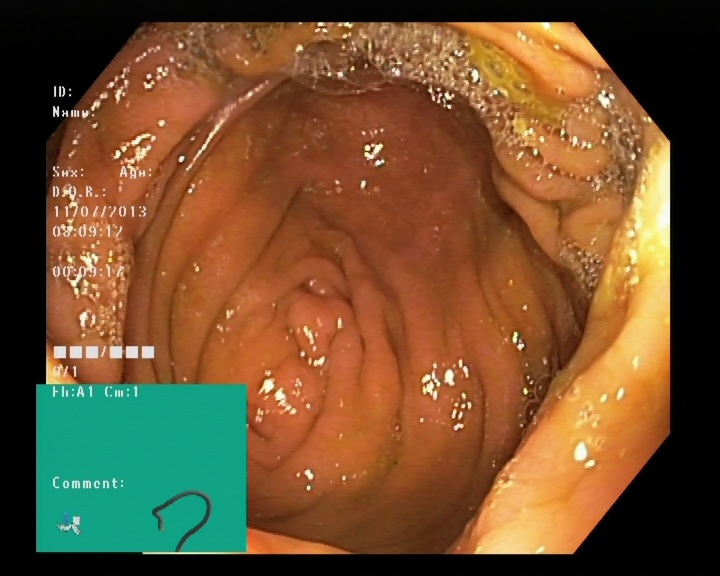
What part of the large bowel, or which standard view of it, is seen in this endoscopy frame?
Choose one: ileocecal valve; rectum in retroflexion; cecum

cecum